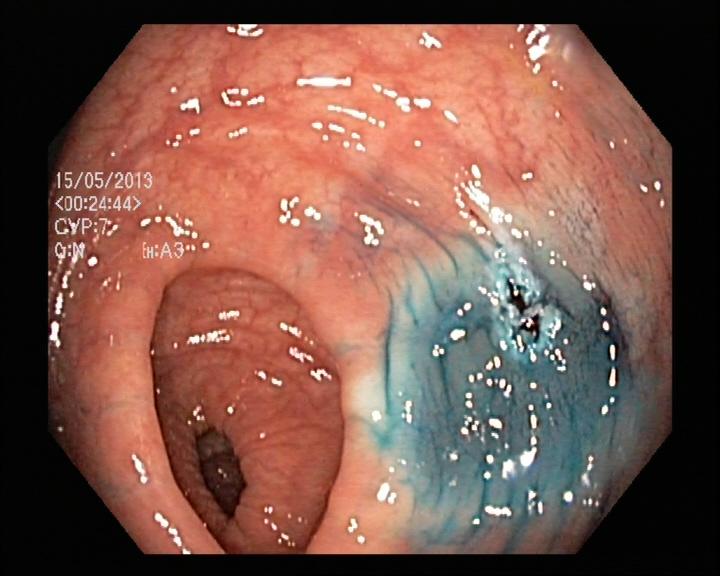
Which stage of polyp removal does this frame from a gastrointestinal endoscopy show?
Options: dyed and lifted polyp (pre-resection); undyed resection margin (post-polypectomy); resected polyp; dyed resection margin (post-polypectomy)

dyed resection margin (post-polypectomy)